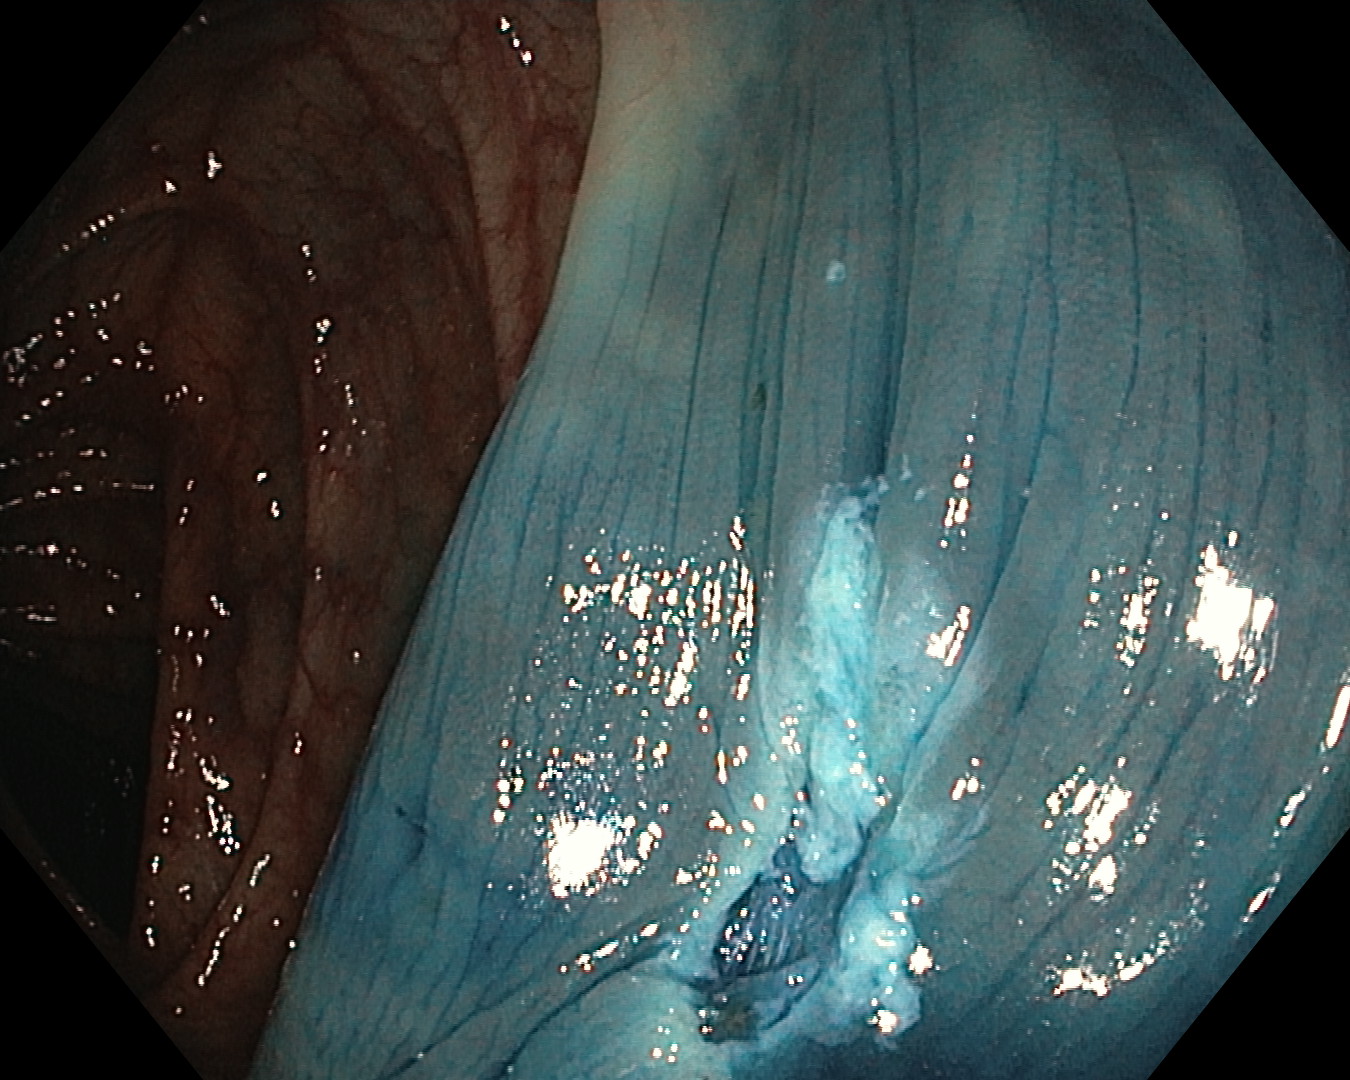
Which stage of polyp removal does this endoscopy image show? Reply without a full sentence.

dyed resection margin (post-polypectomy)